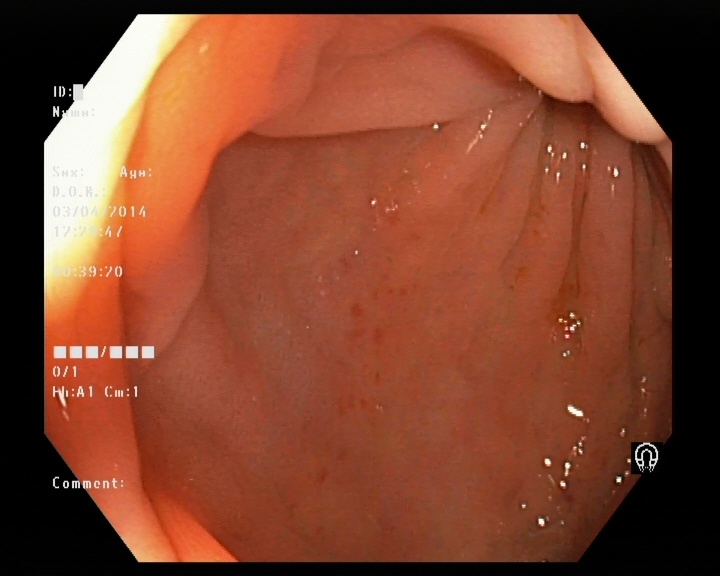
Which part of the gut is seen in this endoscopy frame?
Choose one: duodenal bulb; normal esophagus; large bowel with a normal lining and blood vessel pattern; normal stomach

normal stomach